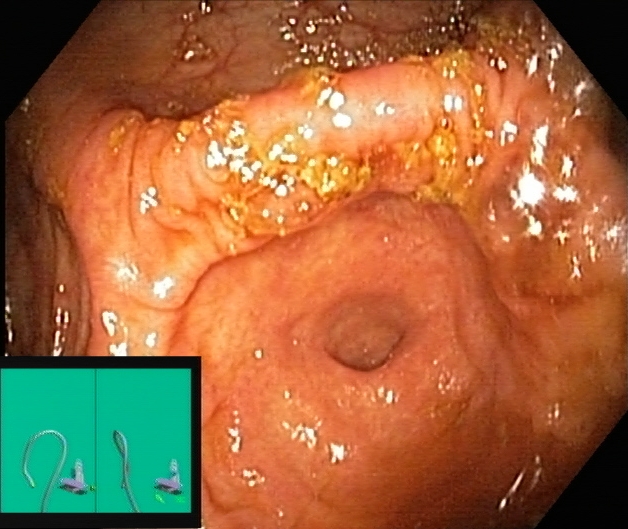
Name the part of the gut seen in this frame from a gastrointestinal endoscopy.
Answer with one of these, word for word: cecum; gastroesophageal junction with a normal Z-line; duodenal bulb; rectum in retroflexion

cecum